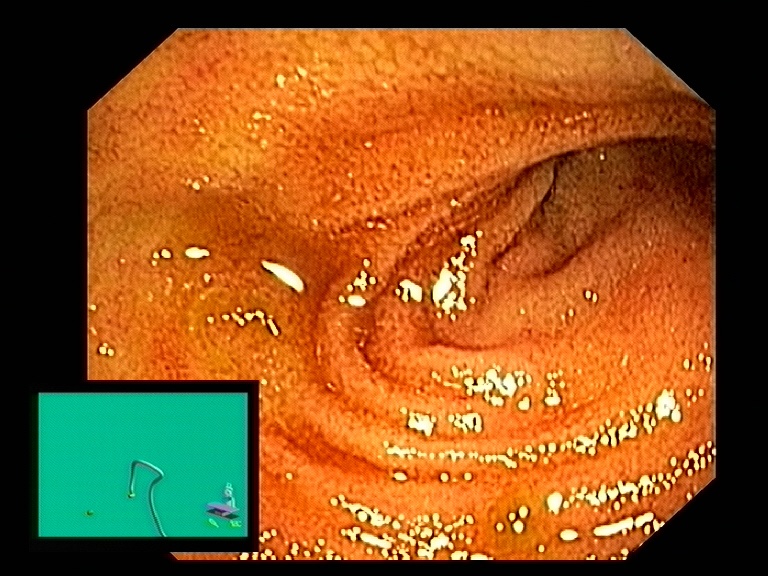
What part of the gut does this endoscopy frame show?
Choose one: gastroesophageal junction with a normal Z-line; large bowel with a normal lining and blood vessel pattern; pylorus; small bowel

small bowel